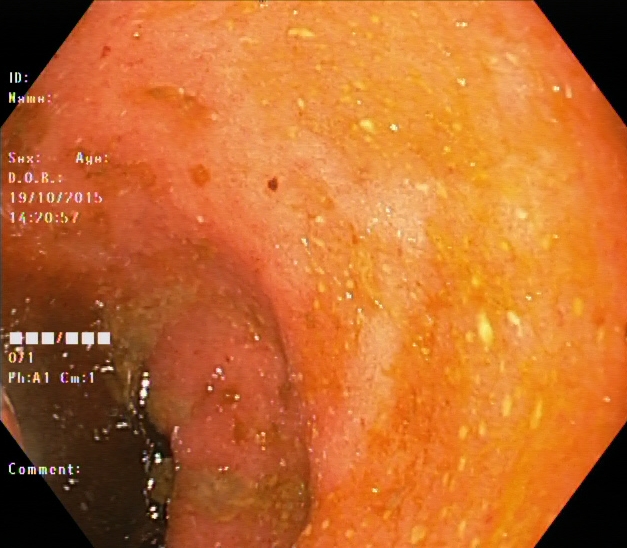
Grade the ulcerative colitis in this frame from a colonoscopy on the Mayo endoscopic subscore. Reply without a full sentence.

ulcerative colitis, Mayo endoscopic subscore 2